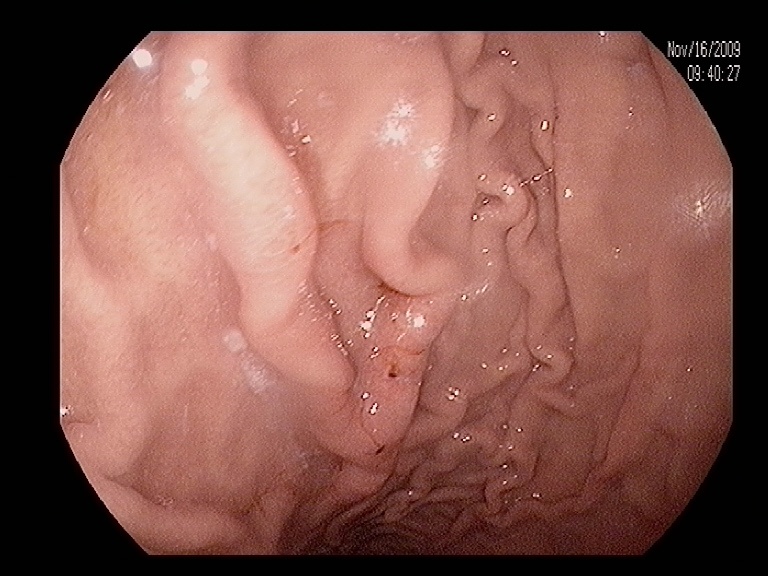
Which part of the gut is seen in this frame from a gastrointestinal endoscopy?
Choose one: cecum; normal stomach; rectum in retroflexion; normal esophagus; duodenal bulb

normal stomach